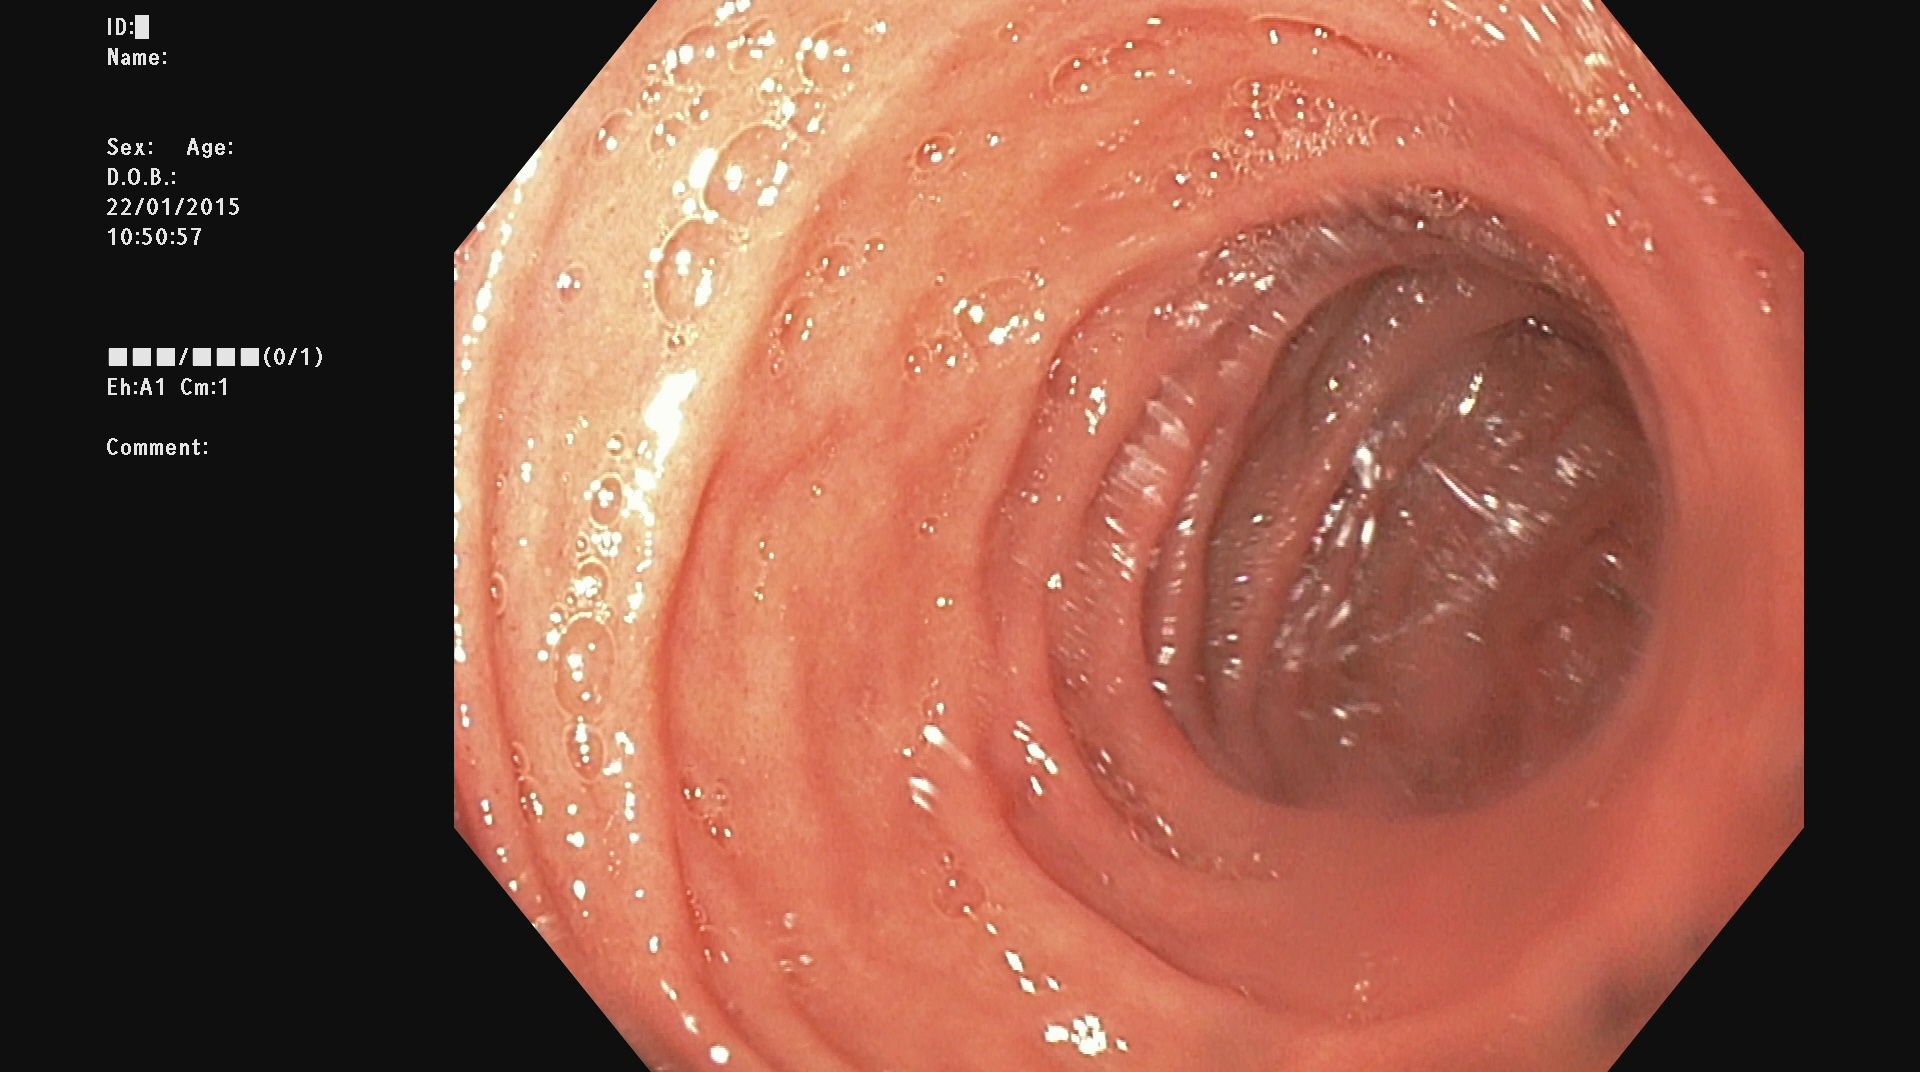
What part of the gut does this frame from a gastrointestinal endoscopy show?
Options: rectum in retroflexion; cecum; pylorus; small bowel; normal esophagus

small bowel